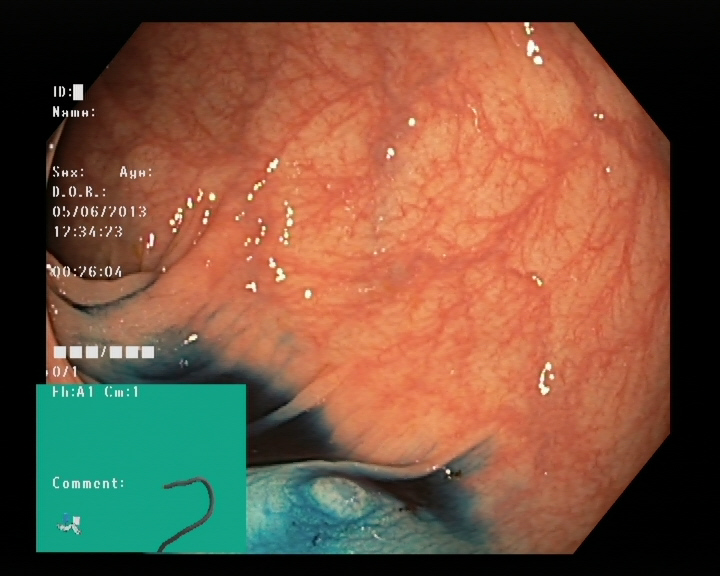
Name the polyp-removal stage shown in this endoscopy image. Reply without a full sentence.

dyed and lifted polyp (pre-resection)